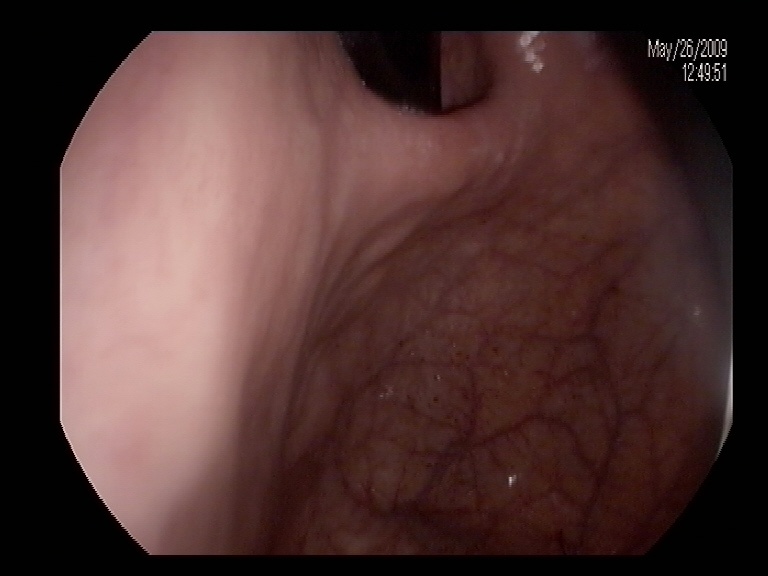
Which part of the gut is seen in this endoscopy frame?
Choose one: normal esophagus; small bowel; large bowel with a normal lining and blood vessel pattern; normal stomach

normal stomach